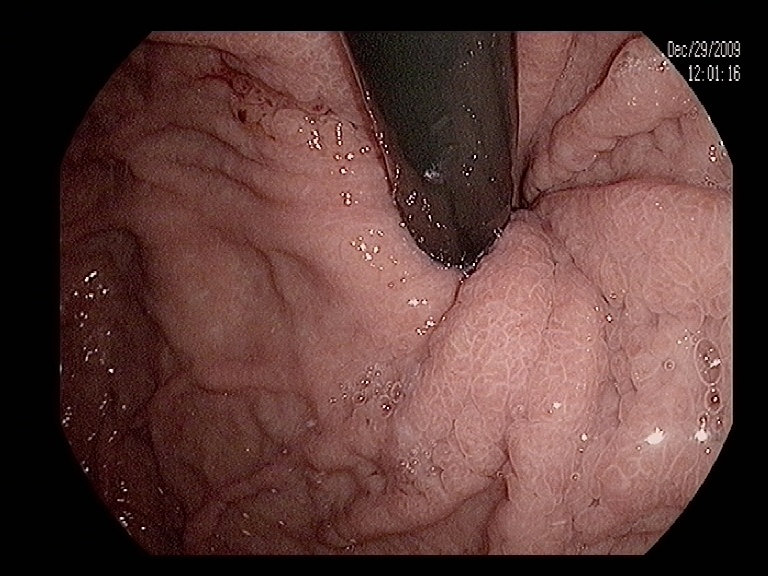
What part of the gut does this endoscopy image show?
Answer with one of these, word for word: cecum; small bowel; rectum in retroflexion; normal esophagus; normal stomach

normal stomach